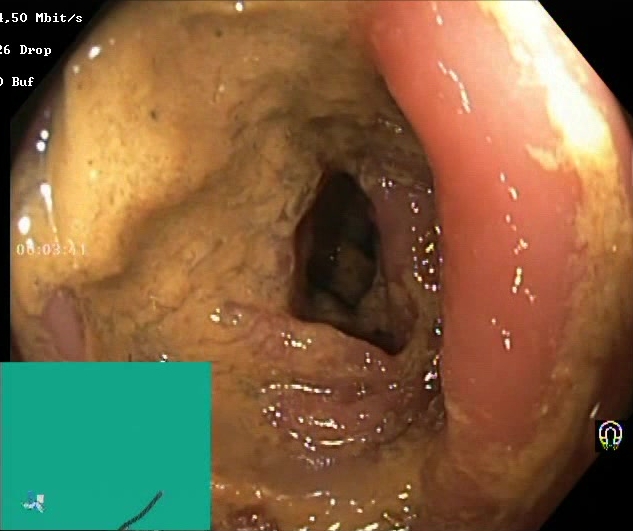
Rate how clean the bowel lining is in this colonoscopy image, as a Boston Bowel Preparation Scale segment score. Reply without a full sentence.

Boston Bowel Preparation Scale score 0–1 (inadequate preparation)